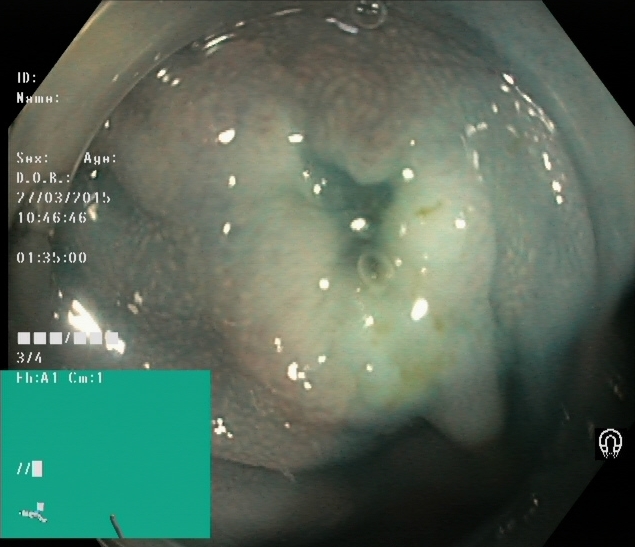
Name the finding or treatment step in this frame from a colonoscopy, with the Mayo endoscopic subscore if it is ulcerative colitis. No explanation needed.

dyed and lifted polyp (pre-resection)